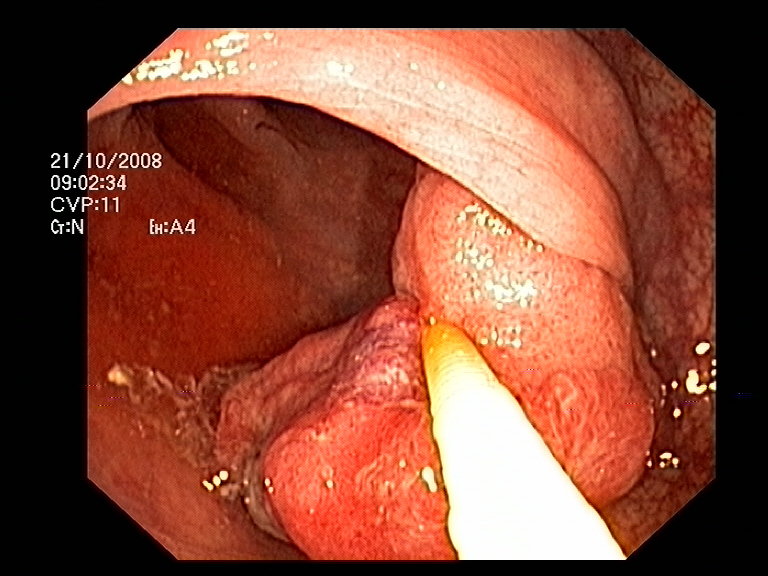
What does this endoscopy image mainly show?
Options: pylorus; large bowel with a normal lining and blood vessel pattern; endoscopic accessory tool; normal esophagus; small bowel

endoscopic accessory tool